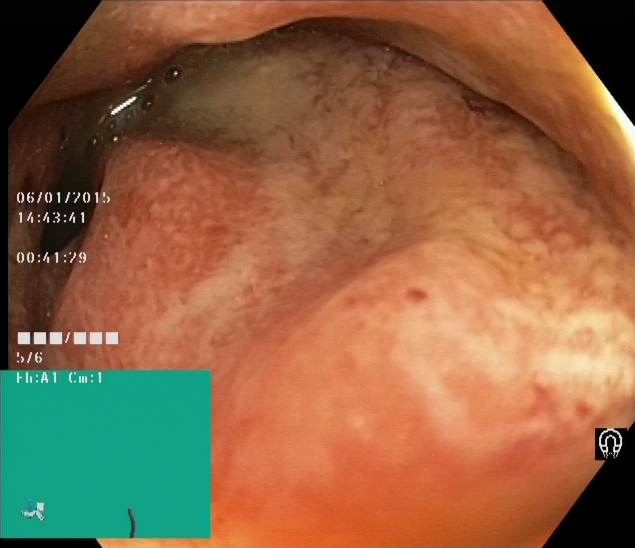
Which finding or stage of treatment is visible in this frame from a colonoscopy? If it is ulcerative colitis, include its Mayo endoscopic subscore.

ulcerative colitis, Mayo endoscopic subscore 2